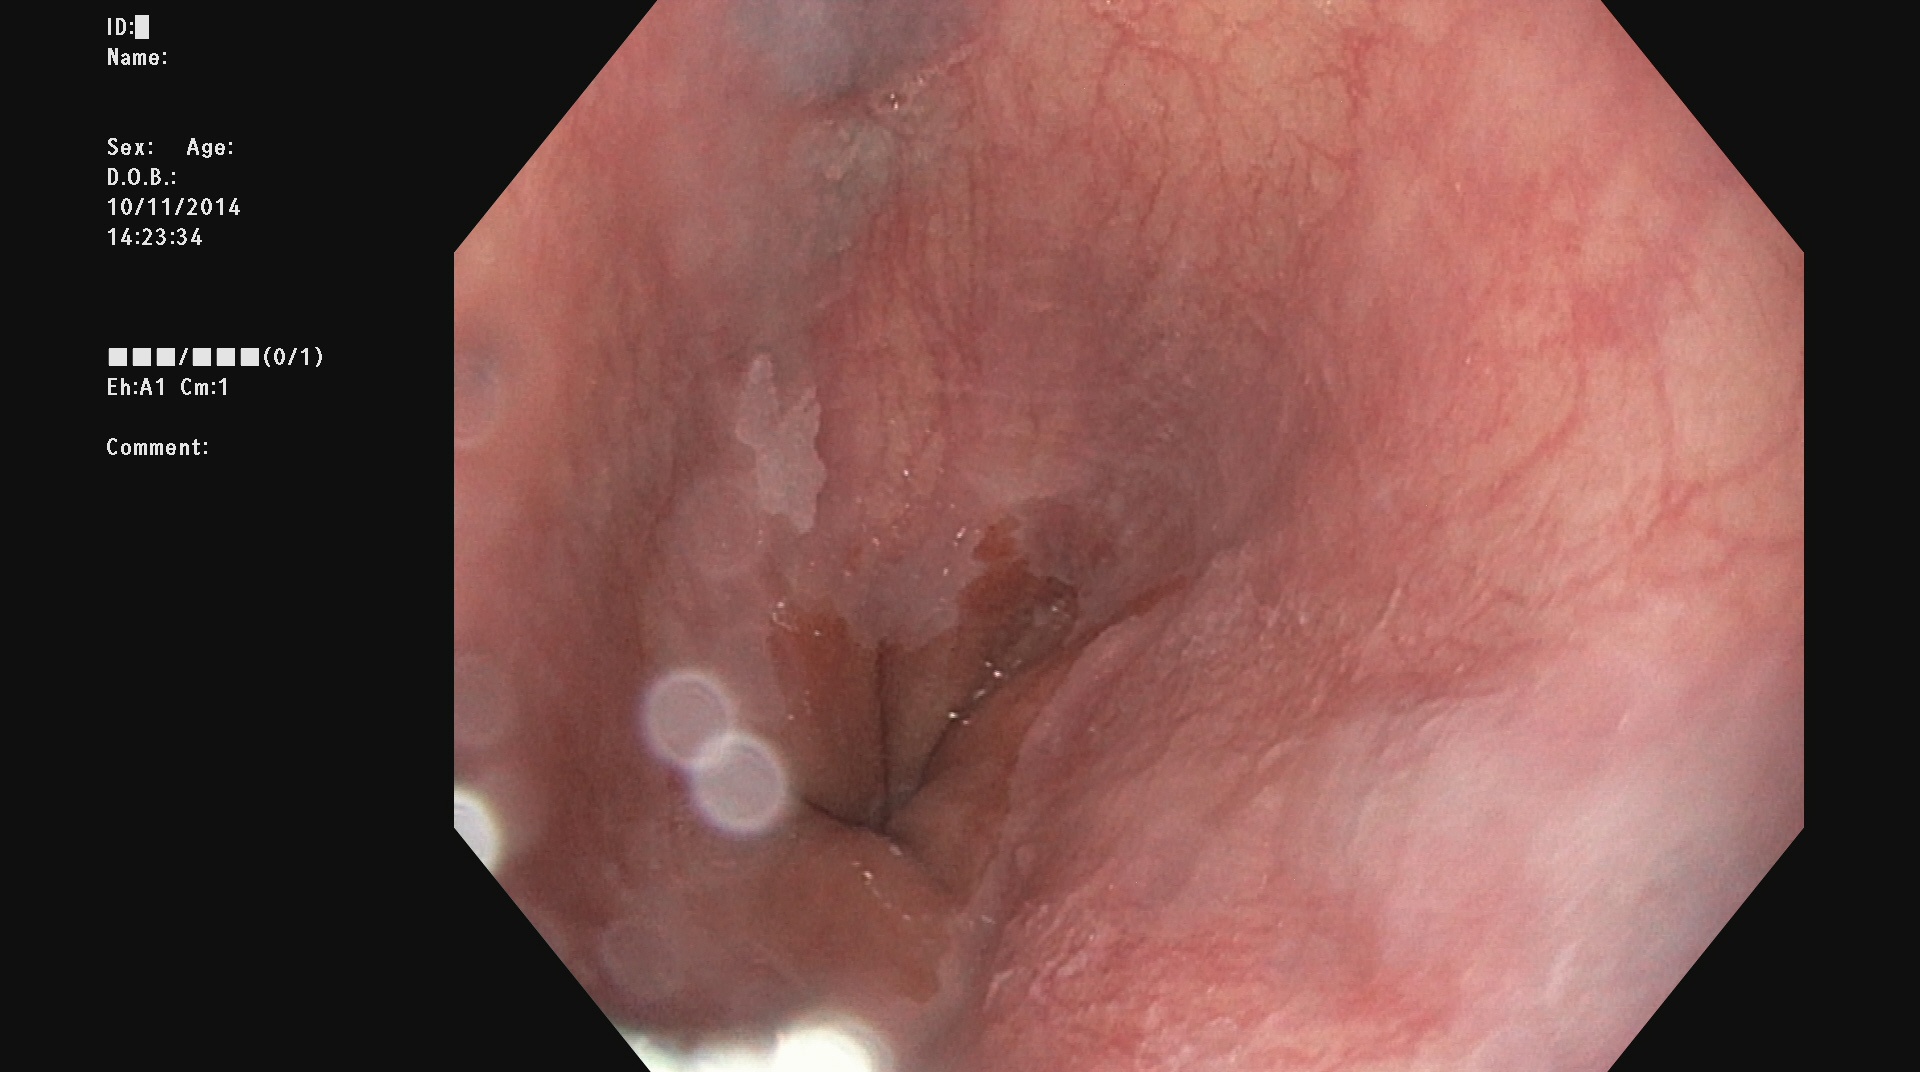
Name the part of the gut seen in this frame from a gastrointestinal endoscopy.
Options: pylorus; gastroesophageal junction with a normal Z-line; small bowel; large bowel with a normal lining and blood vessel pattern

gastroesophageal junction with a normal Z-line